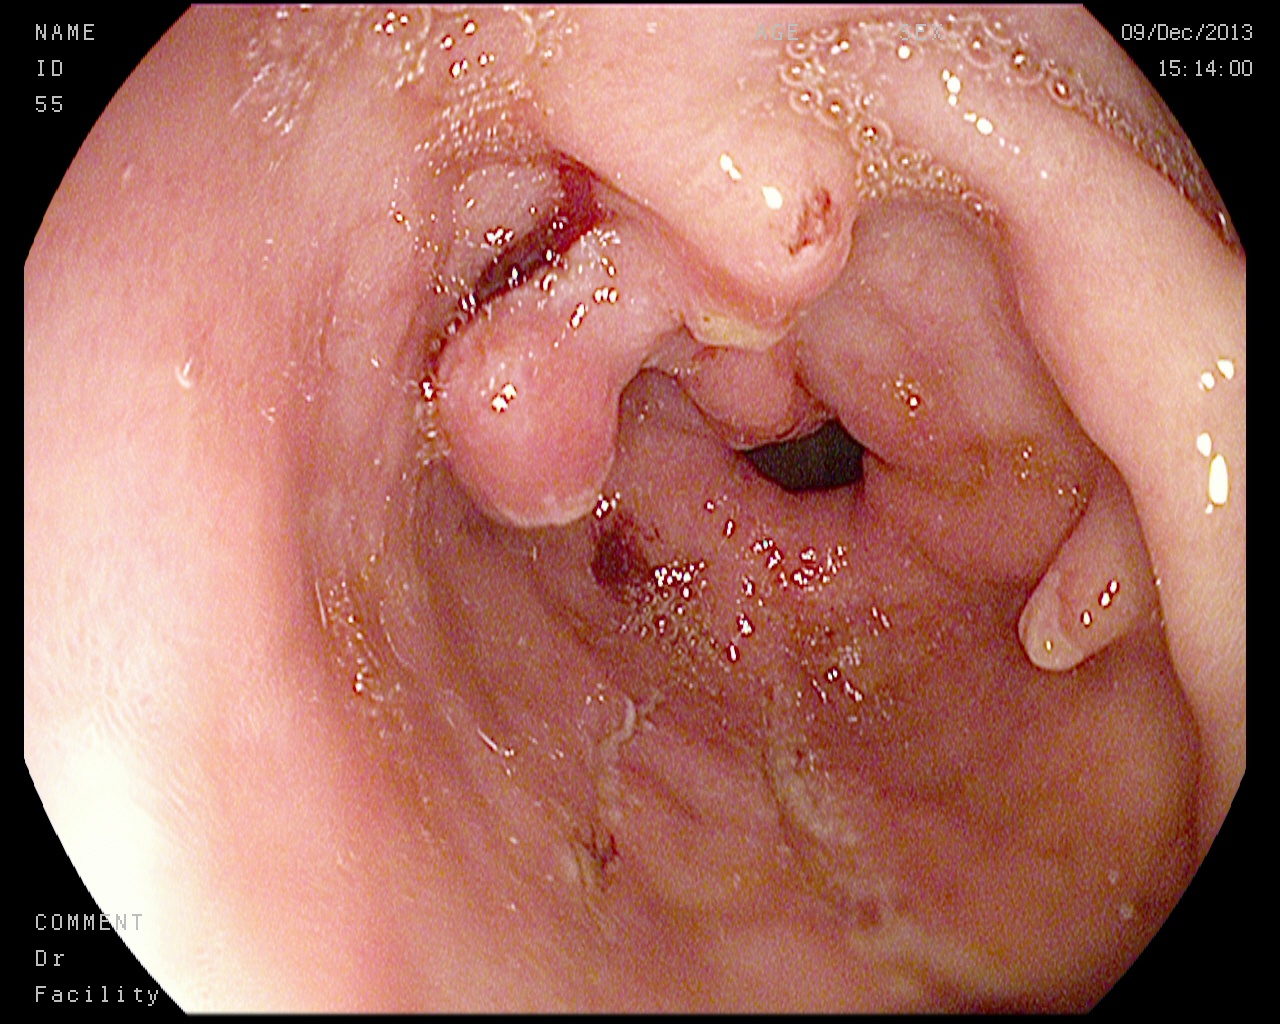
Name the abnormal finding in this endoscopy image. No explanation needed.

gastric polyp